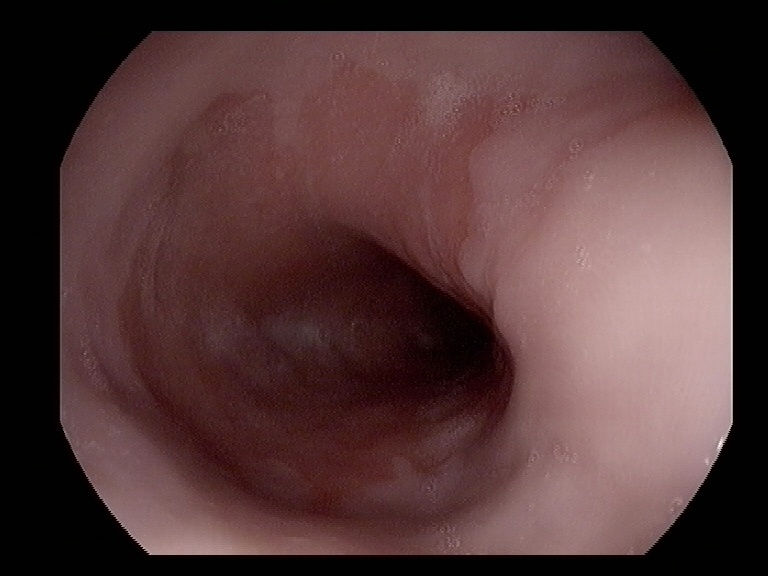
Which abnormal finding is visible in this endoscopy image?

Barrett's esophagus